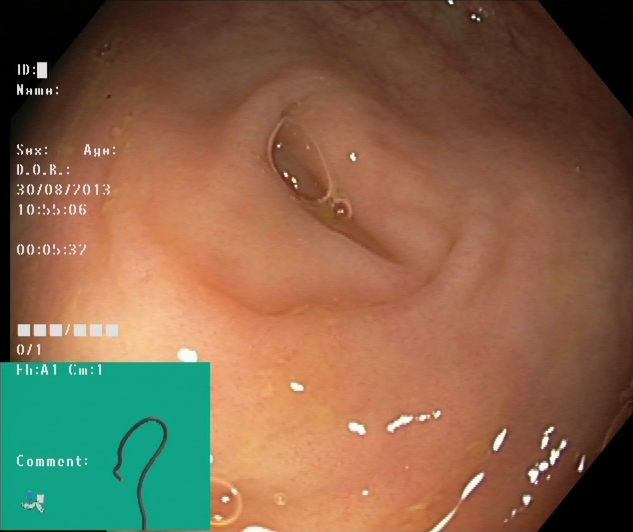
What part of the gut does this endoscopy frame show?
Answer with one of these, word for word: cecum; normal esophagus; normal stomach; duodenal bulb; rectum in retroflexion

cecum